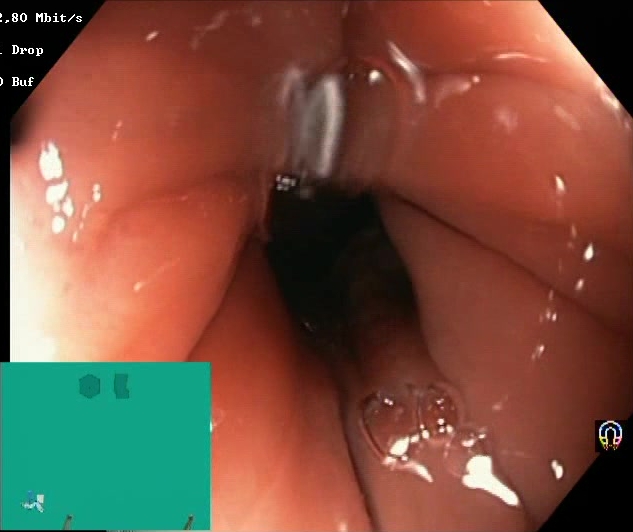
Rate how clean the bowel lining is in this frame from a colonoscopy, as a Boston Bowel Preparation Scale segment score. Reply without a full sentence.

Boston Bowel Preparation Scale score 2–3 (adequate preparation)